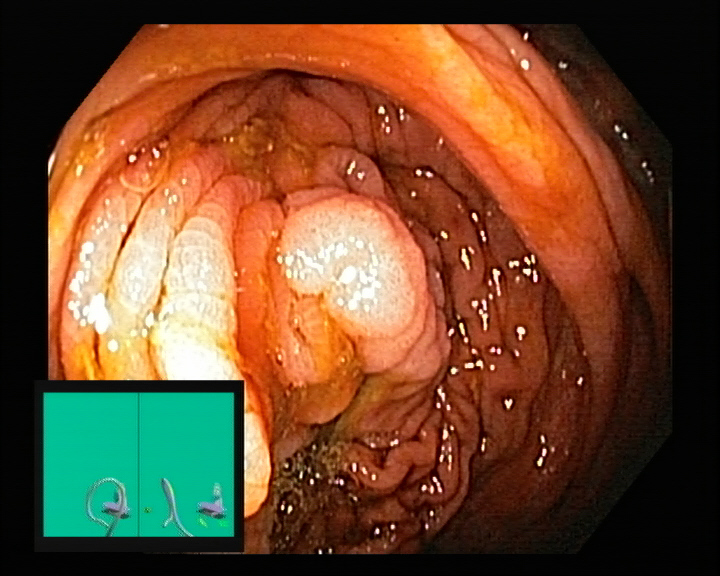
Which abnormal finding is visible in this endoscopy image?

colon polyp